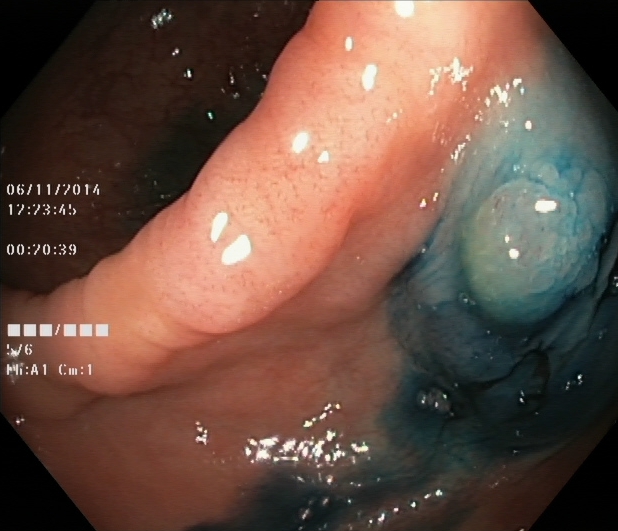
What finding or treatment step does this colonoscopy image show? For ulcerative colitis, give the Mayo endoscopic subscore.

dyed and lifted polyp (pre-resection)